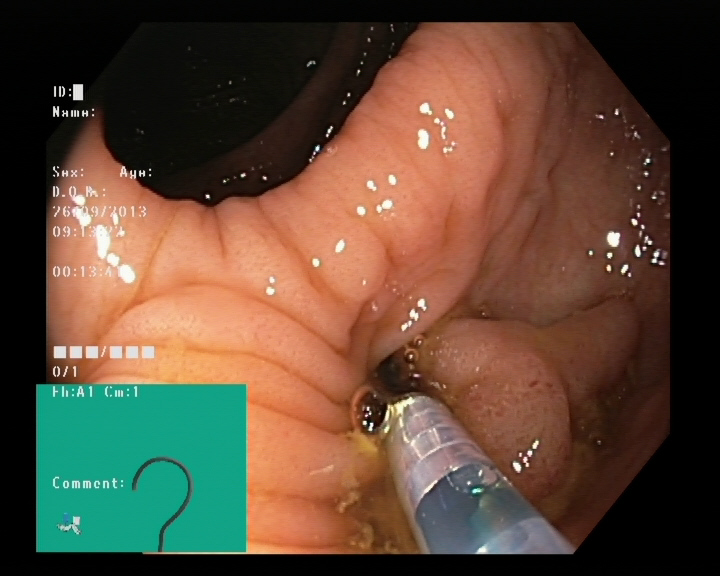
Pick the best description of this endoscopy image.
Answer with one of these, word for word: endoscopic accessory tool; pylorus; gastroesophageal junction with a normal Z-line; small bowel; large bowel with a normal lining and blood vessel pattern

endoscopic accessory tool